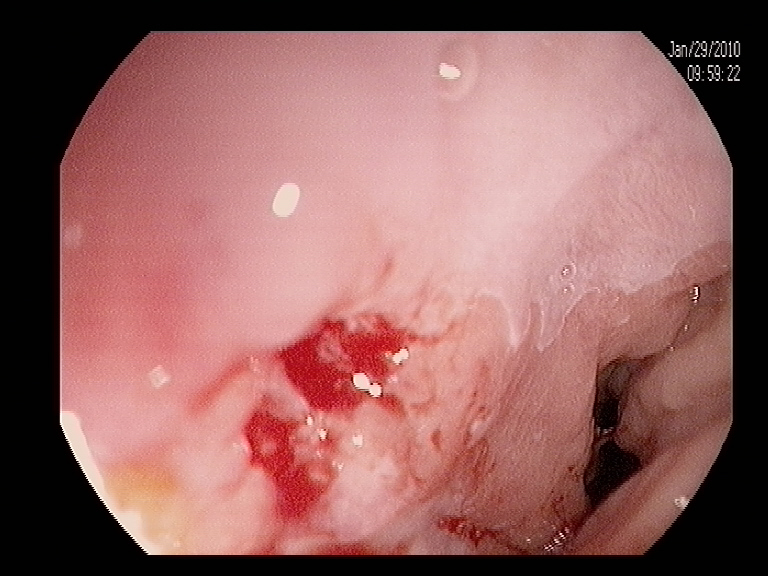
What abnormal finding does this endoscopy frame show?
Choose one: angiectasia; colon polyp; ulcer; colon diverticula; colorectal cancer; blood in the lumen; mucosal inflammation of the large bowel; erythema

blood in the lumen